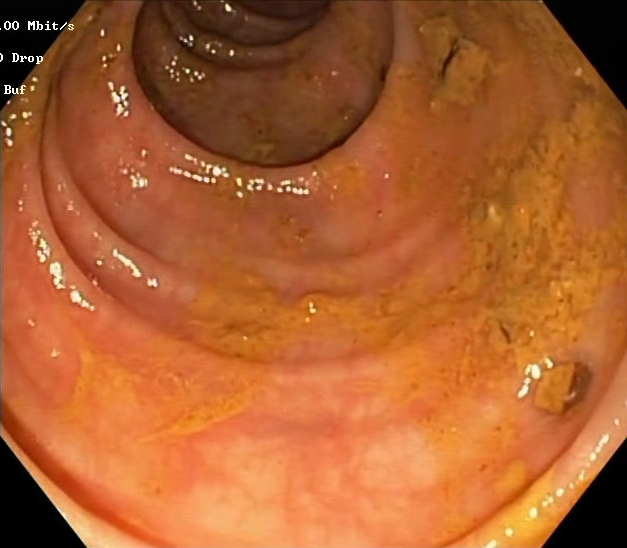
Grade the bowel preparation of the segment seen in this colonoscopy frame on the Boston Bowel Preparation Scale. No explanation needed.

Boston Bowel Preparation Scale score 0–1 (inadequate preparation)